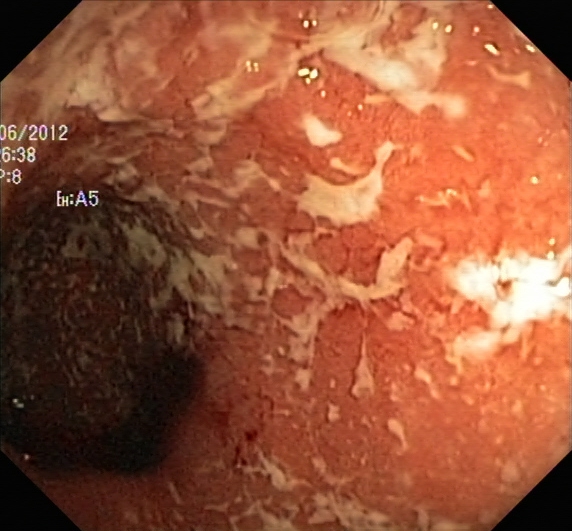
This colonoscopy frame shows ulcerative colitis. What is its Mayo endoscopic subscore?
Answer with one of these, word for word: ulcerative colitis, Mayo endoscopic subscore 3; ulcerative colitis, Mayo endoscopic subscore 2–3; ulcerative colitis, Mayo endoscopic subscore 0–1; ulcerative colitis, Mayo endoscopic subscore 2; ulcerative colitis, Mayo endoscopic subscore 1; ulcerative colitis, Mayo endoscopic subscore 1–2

ulcerative colitis, Mayo endoscopic subscore 2